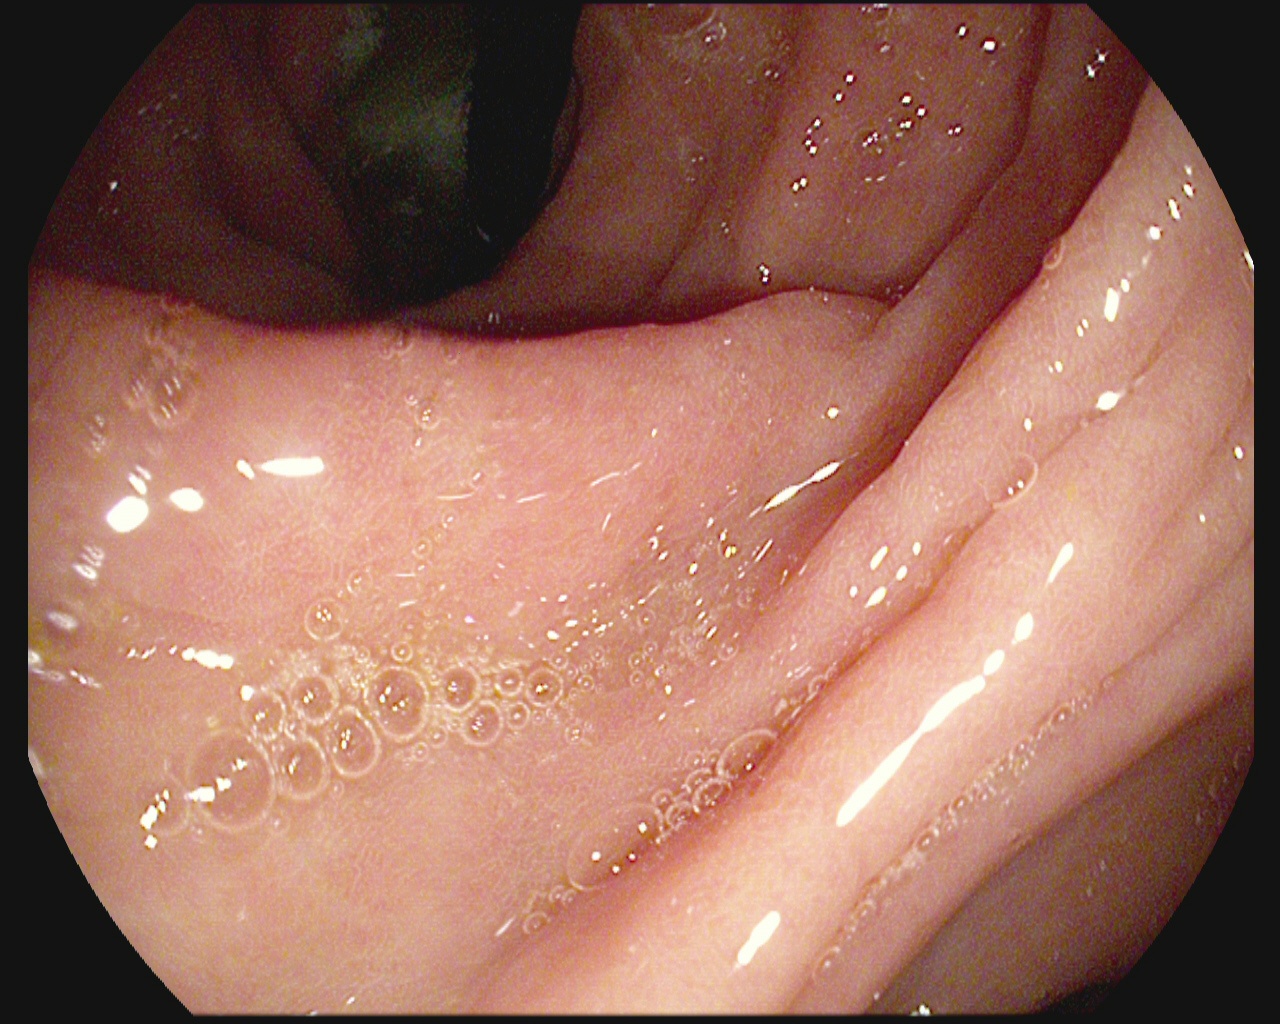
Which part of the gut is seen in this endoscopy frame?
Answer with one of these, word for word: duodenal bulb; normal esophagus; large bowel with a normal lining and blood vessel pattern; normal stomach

normal stomach